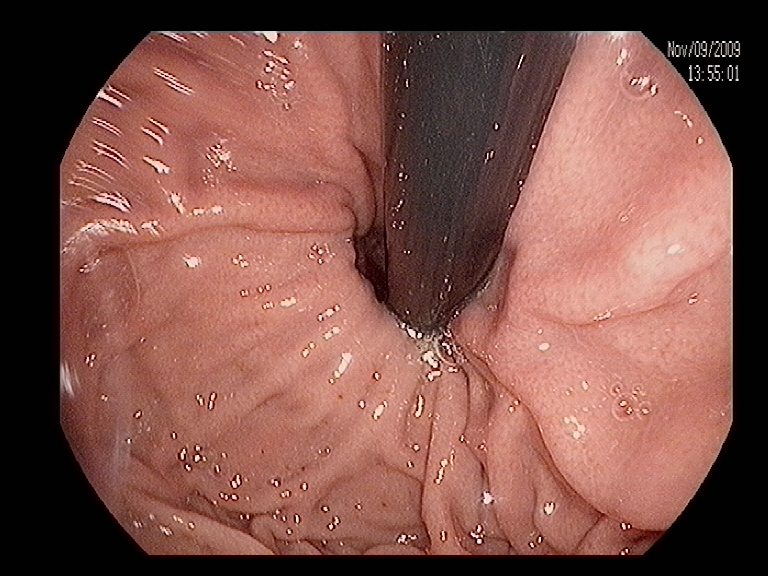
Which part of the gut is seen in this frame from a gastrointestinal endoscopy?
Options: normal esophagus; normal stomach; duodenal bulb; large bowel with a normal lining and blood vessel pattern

normal stomach